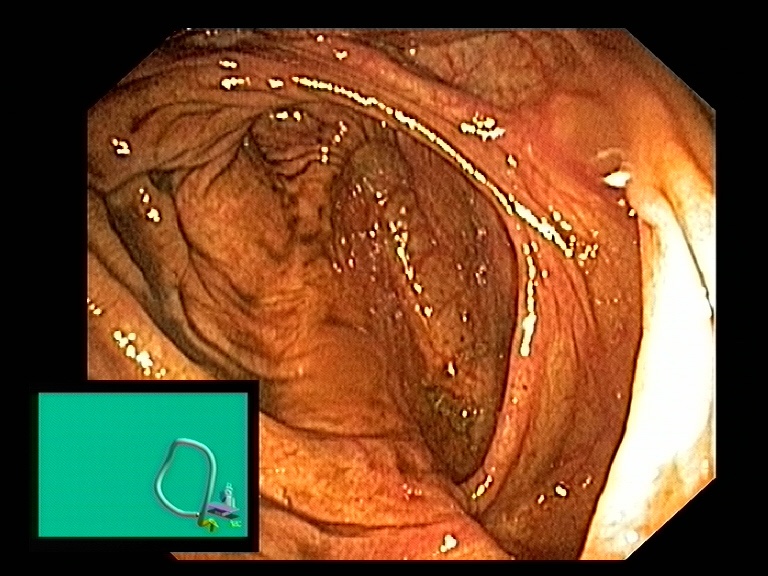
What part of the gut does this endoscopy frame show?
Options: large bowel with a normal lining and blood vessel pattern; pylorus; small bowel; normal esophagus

large bowel with a normal lining and blood vessel pattern